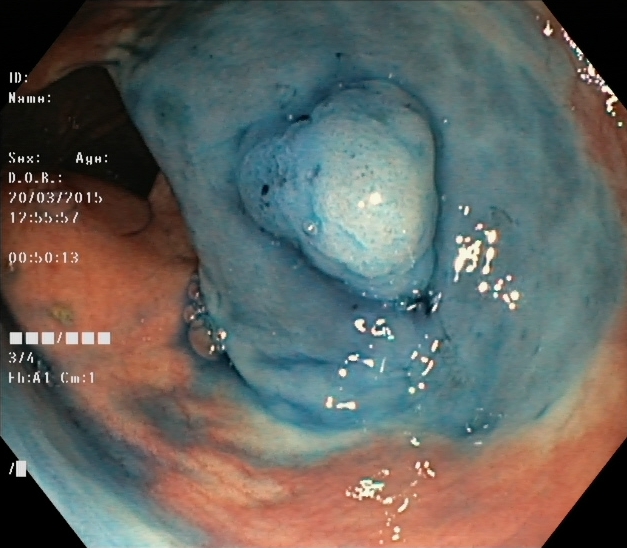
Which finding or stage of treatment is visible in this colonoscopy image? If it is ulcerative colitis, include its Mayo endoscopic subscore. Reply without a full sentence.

dyed and lifted polyp (pre-resection)